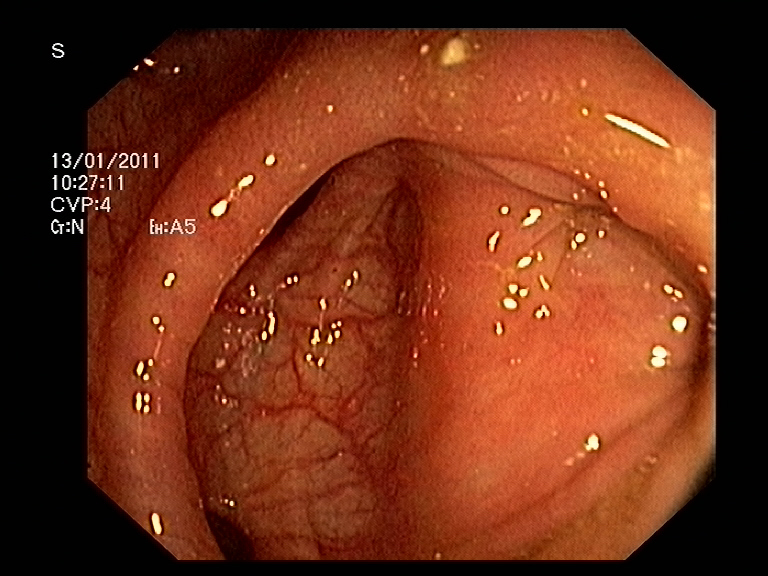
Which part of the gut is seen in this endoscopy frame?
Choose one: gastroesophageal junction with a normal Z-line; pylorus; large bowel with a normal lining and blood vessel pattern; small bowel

large bowel with a normal lining and blood vessel pattern